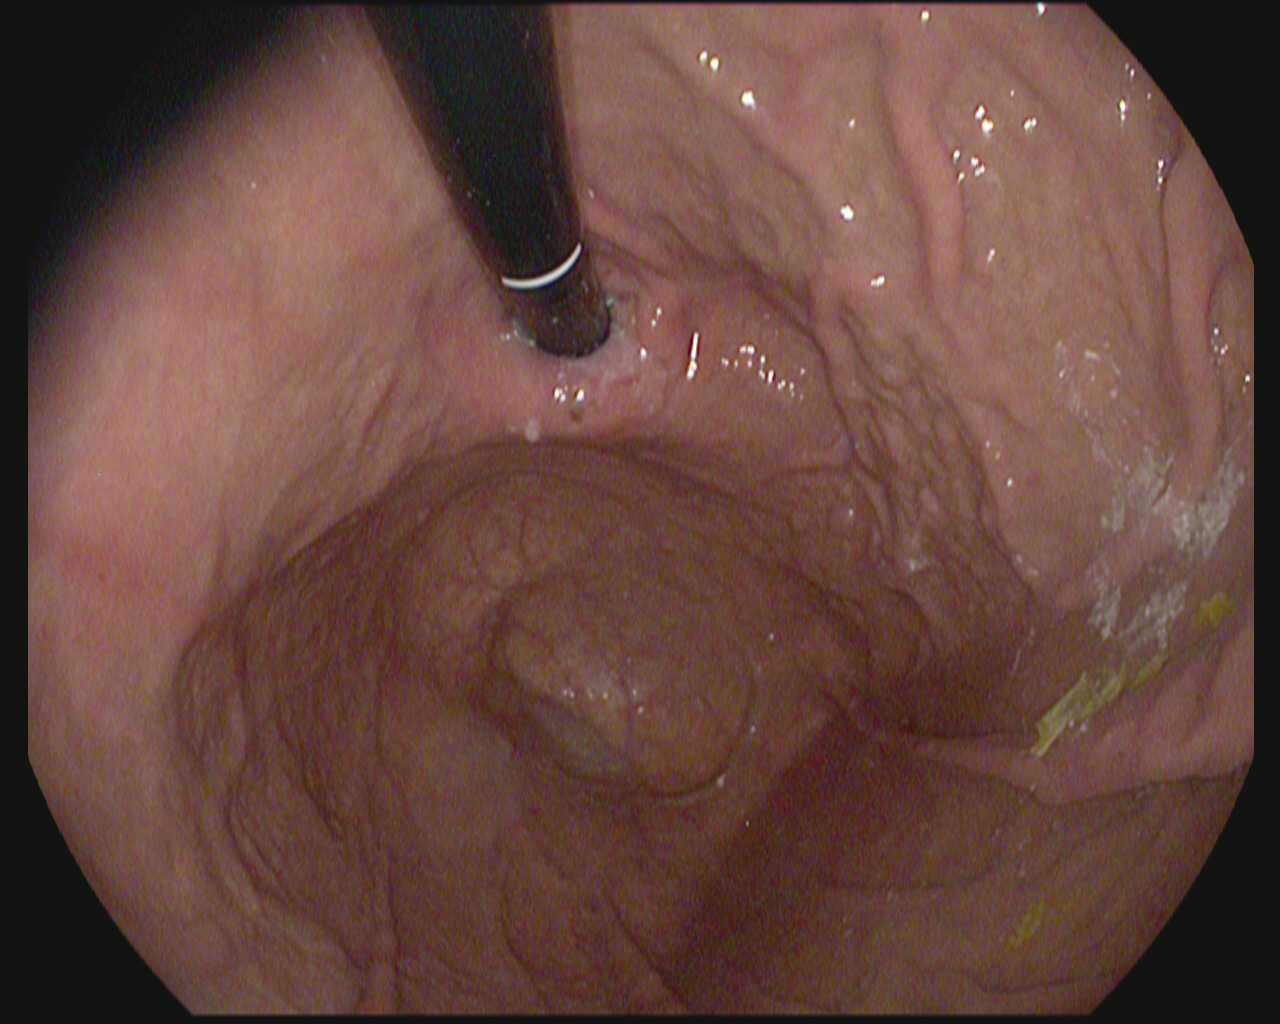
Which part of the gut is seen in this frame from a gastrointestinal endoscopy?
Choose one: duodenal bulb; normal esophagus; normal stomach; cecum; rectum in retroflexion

normal stomach